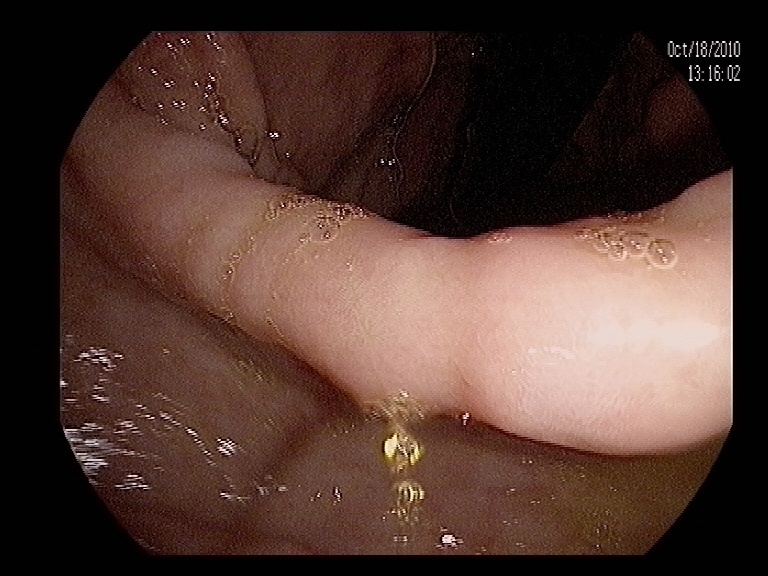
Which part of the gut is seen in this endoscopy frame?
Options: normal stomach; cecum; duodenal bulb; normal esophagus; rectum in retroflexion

normal stomach